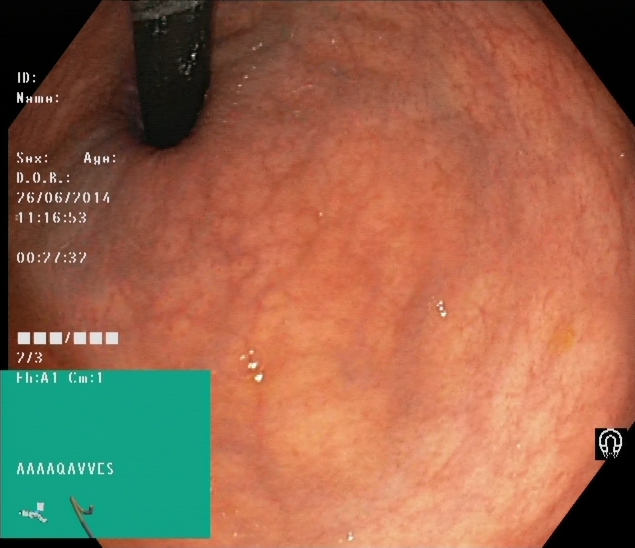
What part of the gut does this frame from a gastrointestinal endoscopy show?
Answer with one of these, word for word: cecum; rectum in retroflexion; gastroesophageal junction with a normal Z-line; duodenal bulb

rectum in retroflexion